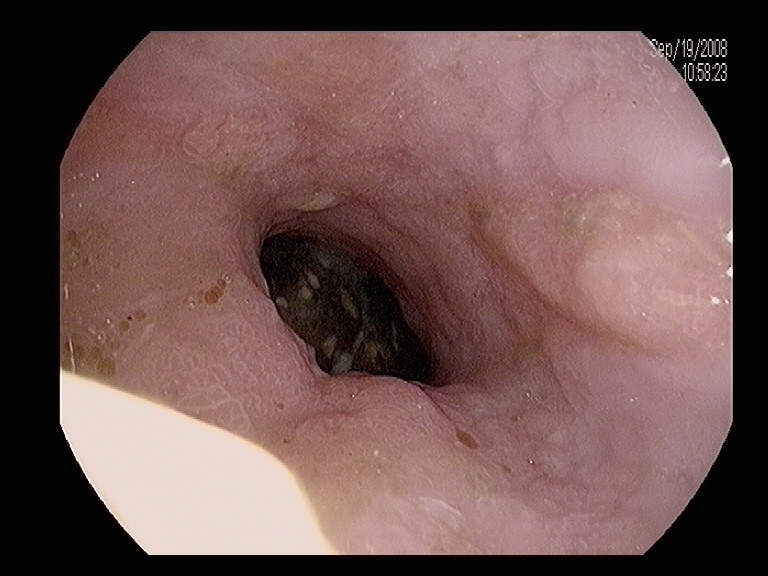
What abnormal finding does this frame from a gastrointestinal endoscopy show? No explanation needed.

esophagitis